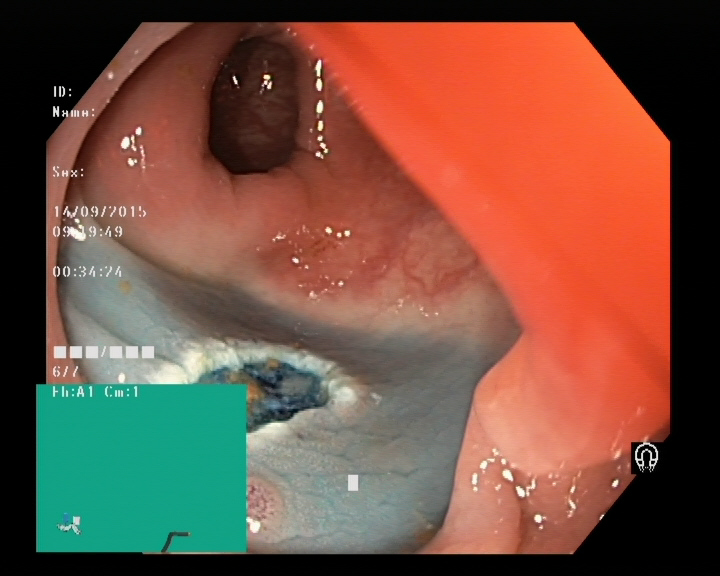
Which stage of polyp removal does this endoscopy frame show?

dyed resection margin (post-polypectomy)